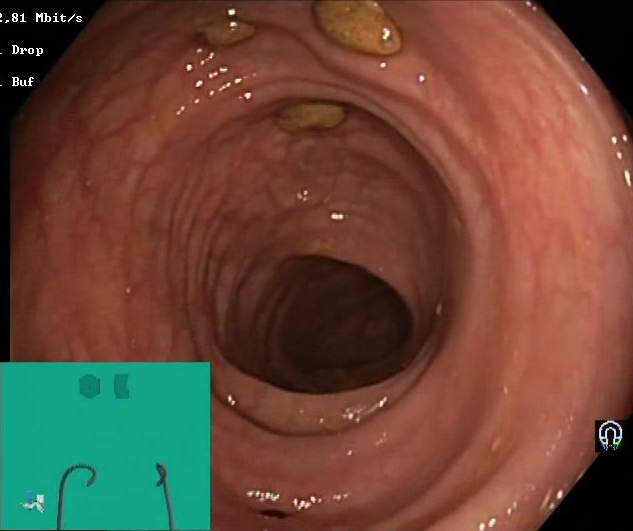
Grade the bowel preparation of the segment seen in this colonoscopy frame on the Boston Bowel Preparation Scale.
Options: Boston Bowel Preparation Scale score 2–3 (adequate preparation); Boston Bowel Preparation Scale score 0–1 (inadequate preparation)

Boston Bowel Preparation Scale score 2–3 (adequate preparation)